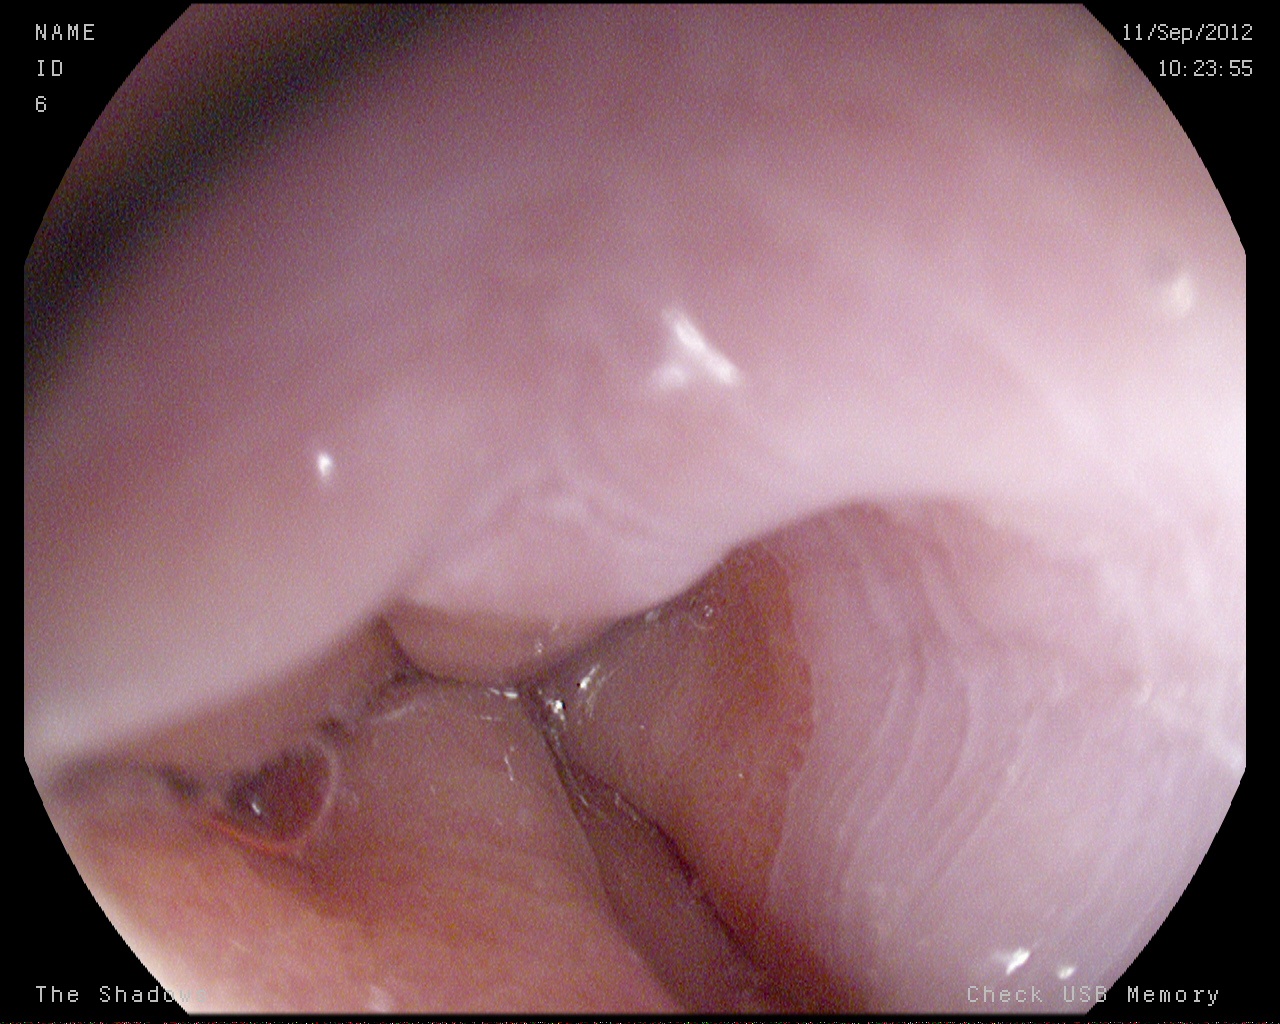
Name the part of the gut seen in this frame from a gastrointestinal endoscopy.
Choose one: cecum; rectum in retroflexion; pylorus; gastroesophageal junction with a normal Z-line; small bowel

gastroesophageal junction with a normal Z-line